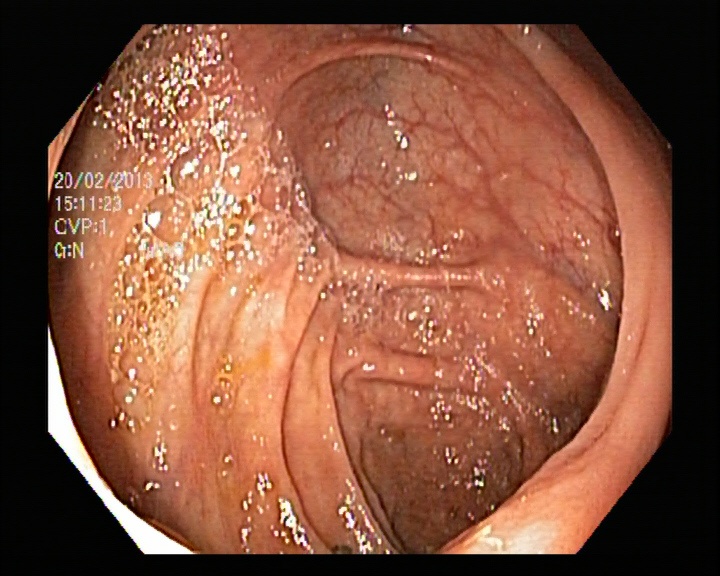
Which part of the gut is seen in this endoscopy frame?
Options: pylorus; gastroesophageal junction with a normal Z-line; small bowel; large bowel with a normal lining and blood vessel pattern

large bowel with a normal lining and blood vessel pattern